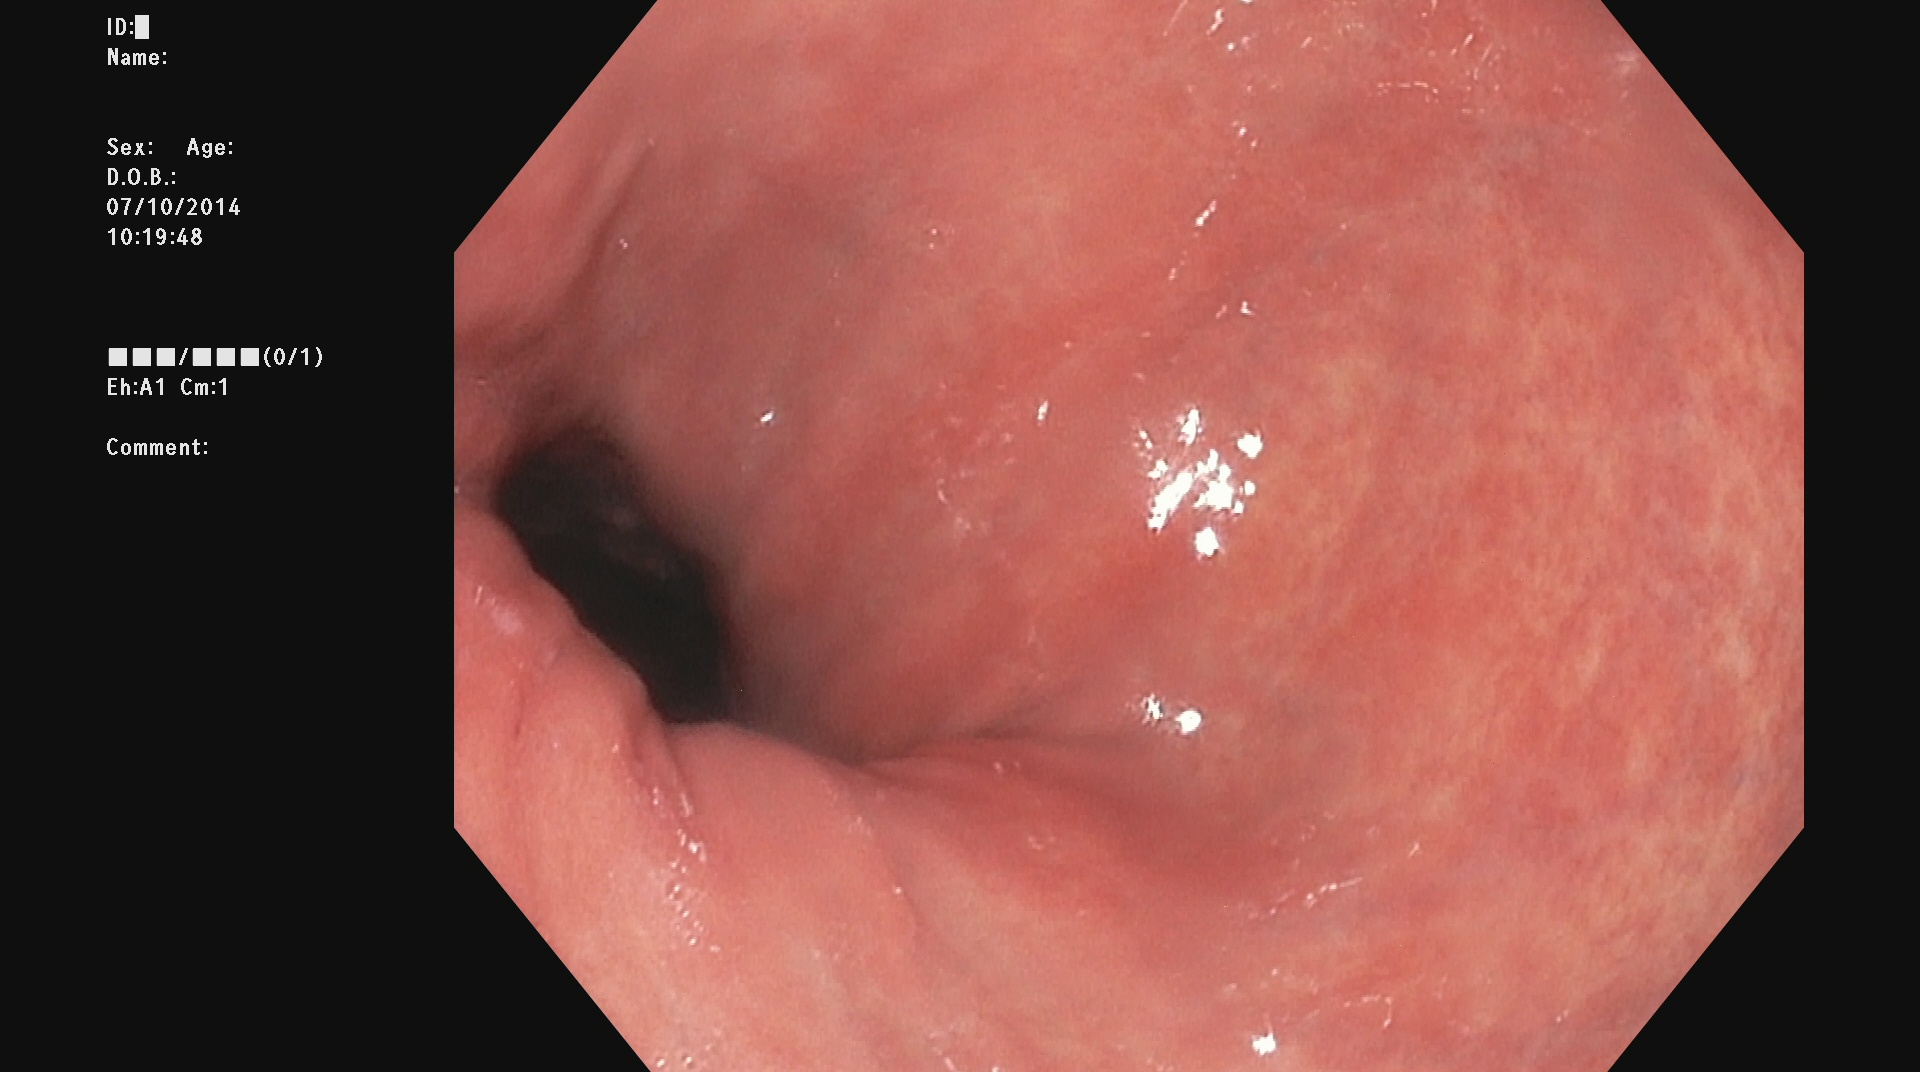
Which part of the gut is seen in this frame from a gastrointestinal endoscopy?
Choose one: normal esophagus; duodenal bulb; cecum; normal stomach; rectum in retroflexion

normal stomach